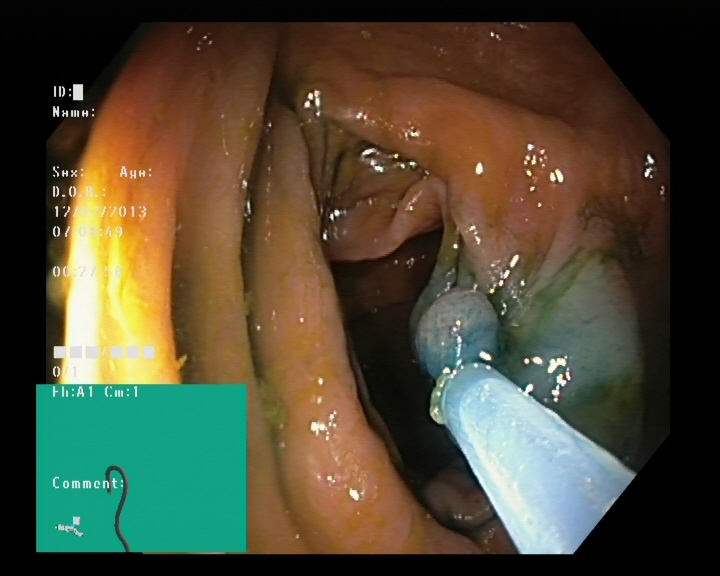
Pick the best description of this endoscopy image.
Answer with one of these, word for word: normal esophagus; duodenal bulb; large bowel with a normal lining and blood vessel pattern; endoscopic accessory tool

endoscopic accessory tool